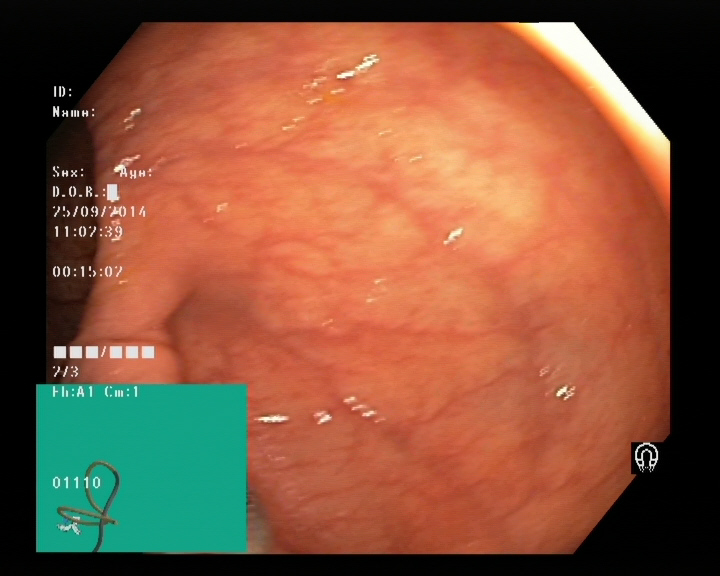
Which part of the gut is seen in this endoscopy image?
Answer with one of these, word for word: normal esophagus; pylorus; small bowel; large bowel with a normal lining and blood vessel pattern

large bowel with a normal lining and blood vessel pattern